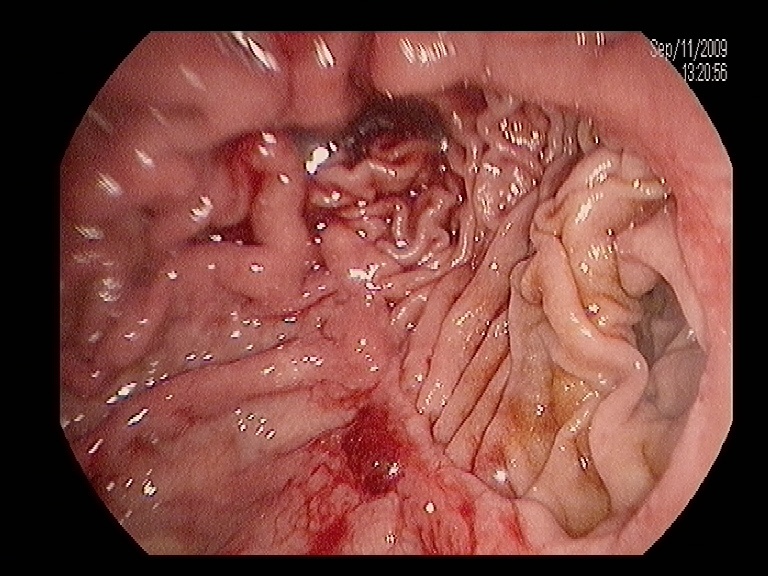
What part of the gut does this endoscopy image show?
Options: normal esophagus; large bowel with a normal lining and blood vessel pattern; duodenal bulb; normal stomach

normal stomach